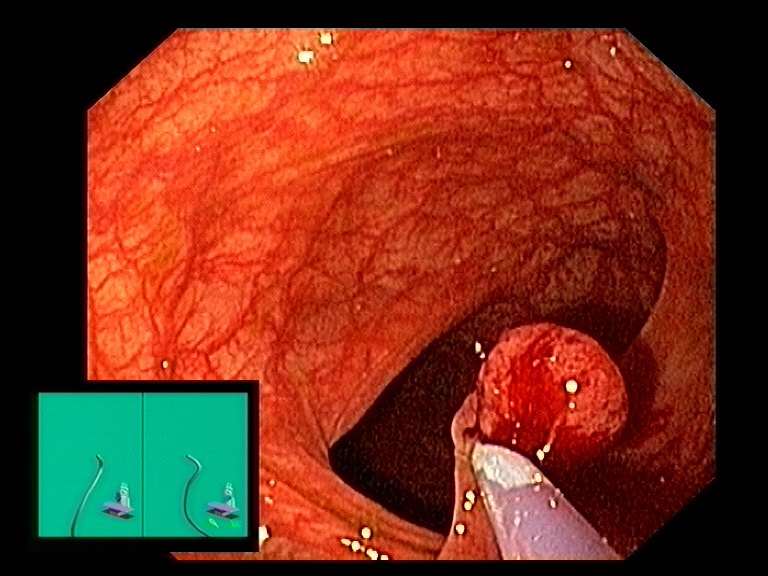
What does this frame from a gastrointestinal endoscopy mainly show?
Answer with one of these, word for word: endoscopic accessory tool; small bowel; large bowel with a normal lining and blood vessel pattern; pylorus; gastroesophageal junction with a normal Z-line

endoscopic accessory tool